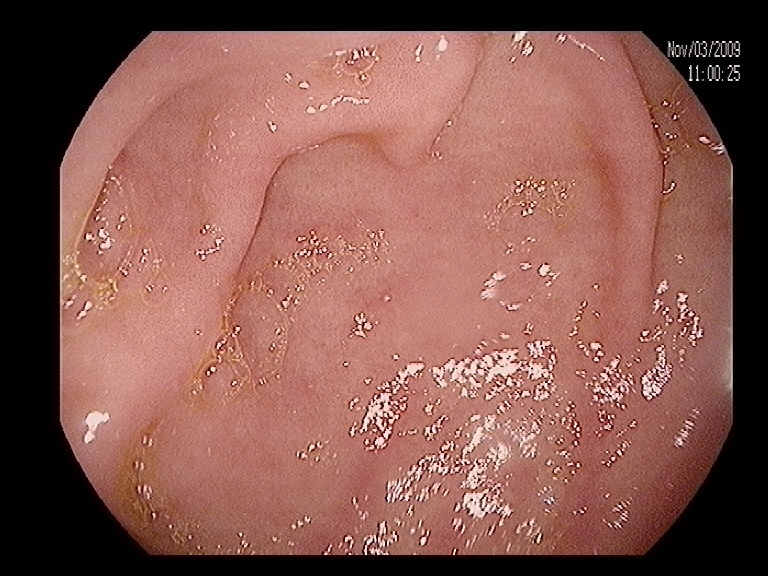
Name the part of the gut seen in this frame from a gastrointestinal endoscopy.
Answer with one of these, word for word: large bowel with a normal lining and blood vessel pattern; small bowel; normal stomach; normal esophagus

small bowel